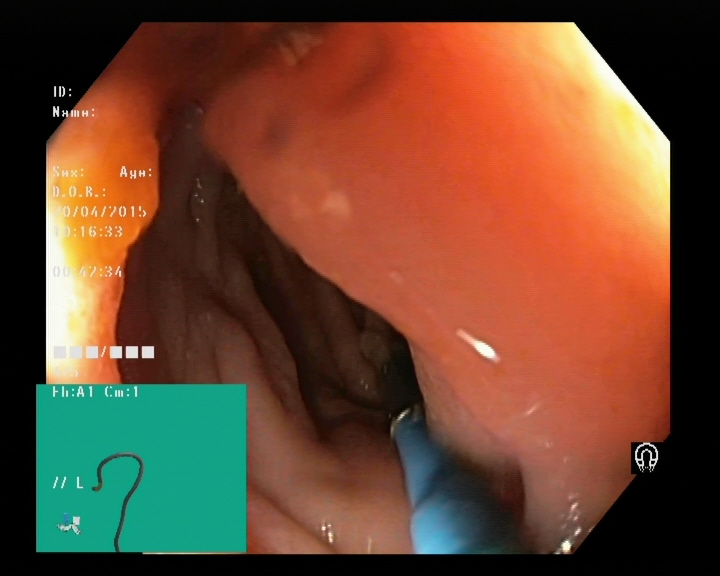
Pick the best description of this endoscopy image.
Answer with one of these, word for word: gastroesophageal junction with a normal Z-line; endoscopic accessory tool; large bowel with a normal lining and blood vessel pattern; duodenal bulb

endoscopic accessory tool